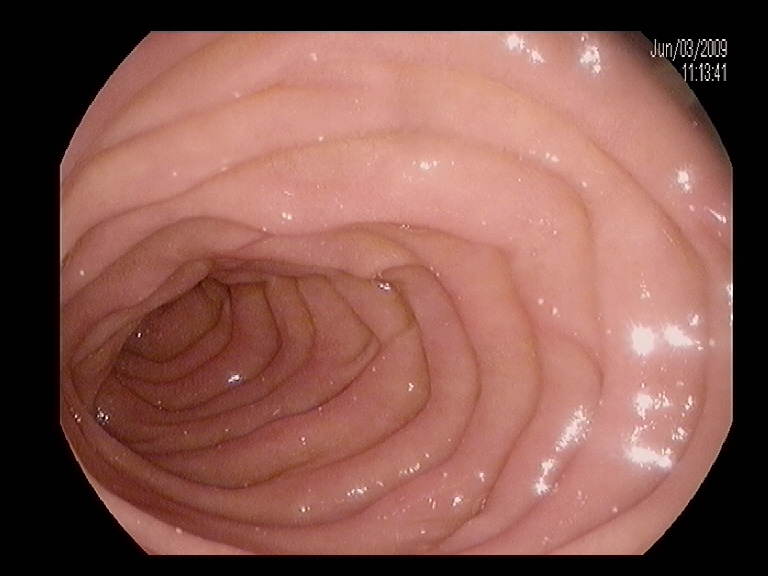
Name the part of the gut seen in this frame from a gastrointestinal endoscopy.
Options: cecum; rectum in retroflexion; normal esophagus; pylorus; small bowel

small bowel